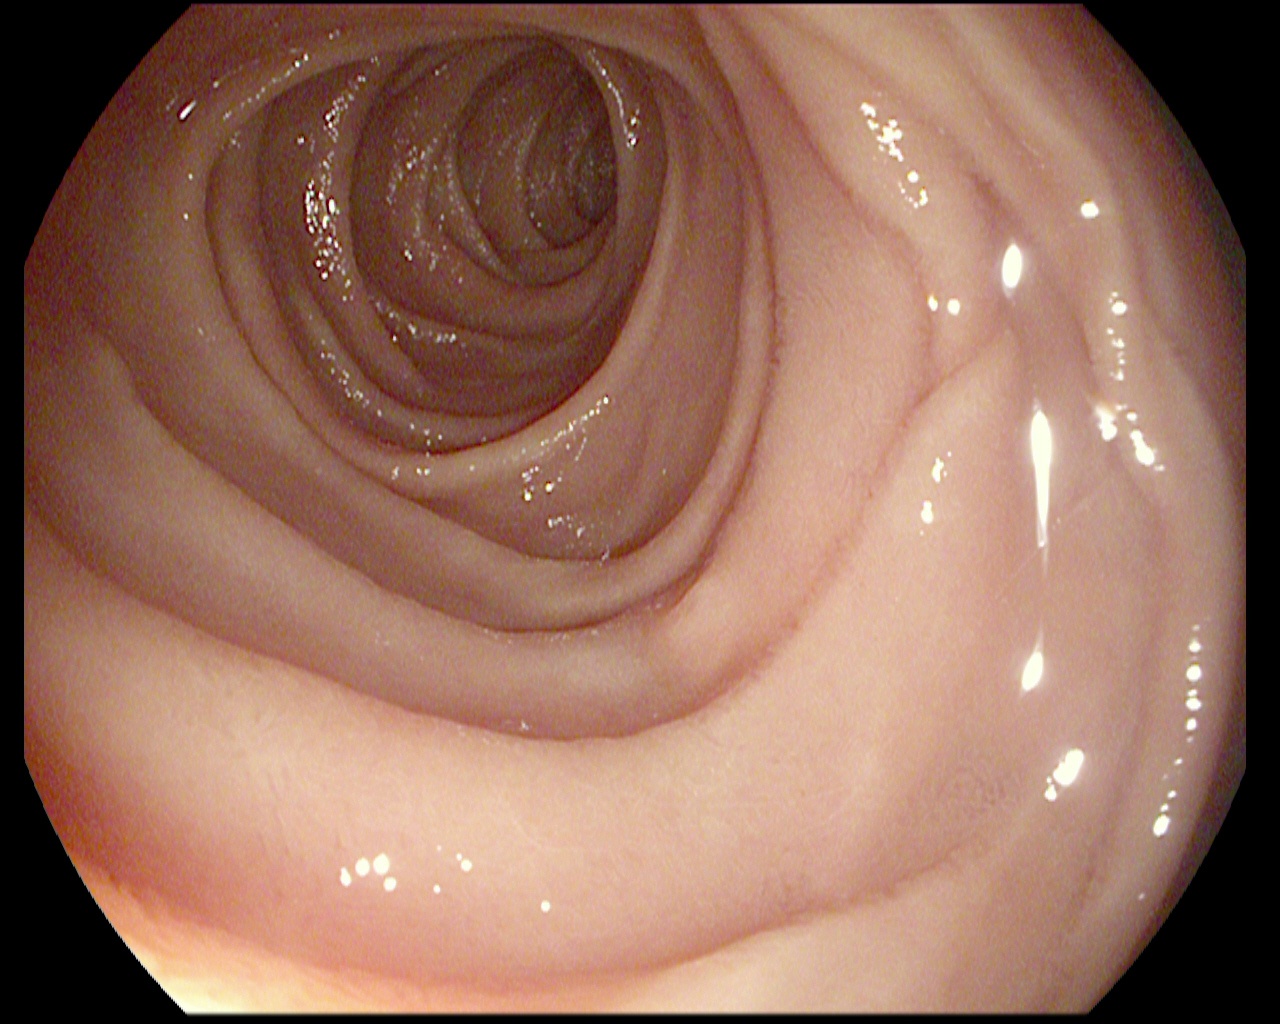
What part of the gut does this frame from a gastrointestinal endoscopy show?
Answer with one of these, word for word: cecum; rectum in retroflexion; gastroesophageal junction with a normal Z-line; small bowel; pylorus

small bowel